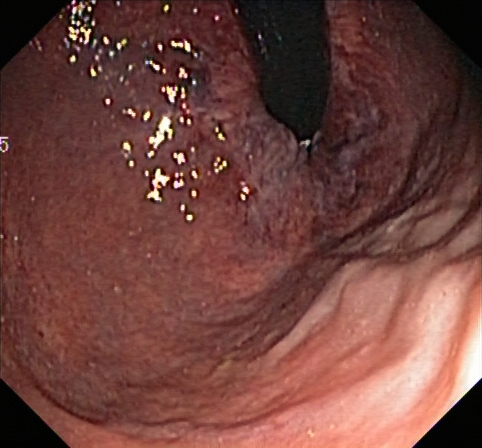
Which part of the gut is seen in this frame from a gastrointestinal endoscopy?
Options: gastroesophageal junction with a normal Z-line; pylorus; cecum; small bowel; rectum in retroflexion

rectum in retroflexion